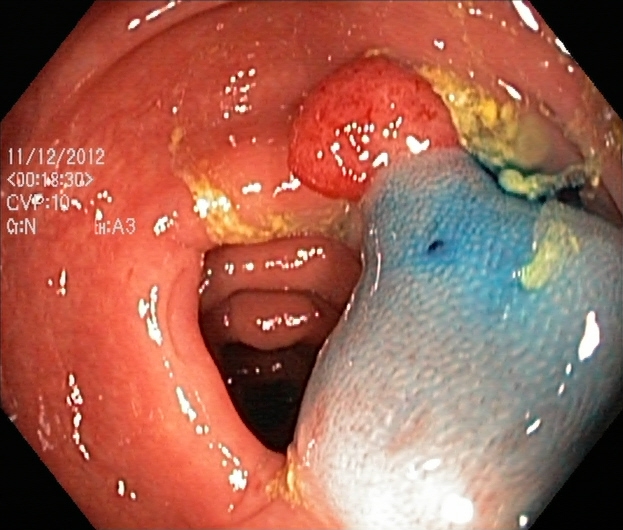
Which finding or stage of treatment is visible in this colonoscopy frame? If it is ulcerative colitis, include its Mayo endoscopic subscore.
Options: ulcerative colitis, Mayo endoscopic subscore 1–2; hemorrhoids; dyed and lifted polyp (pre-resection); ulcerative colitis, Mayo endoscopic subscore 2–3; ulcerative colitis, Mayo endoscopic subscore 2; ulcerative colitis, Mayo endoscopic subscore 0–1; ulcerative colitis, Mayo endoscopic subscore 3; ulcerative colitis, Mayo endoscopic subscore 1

dyed and lifted polyp (pre-resection)